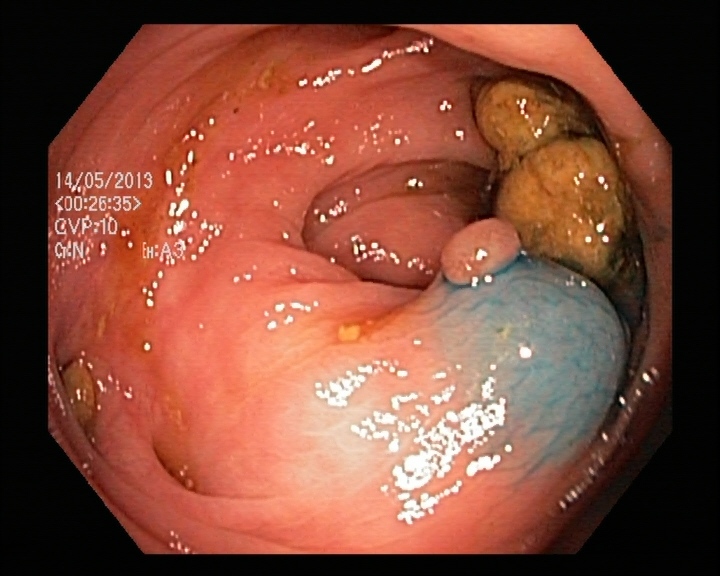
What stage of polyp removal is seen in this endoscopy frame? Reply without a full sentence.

dyed and lifted polyp (pre-resection)